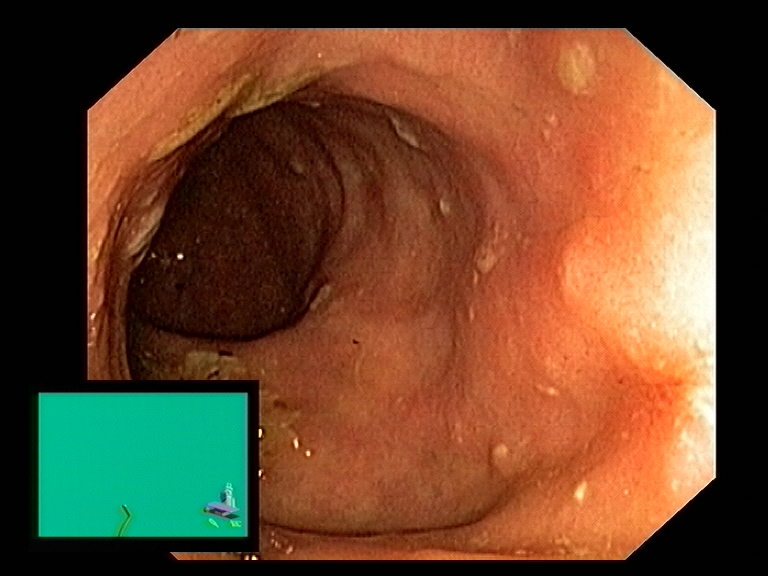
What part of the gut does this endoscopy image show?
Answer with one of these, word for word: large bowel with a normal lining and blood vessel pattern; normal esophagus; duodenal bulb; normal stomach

large bowel with a normal lining and blood vessel pattern